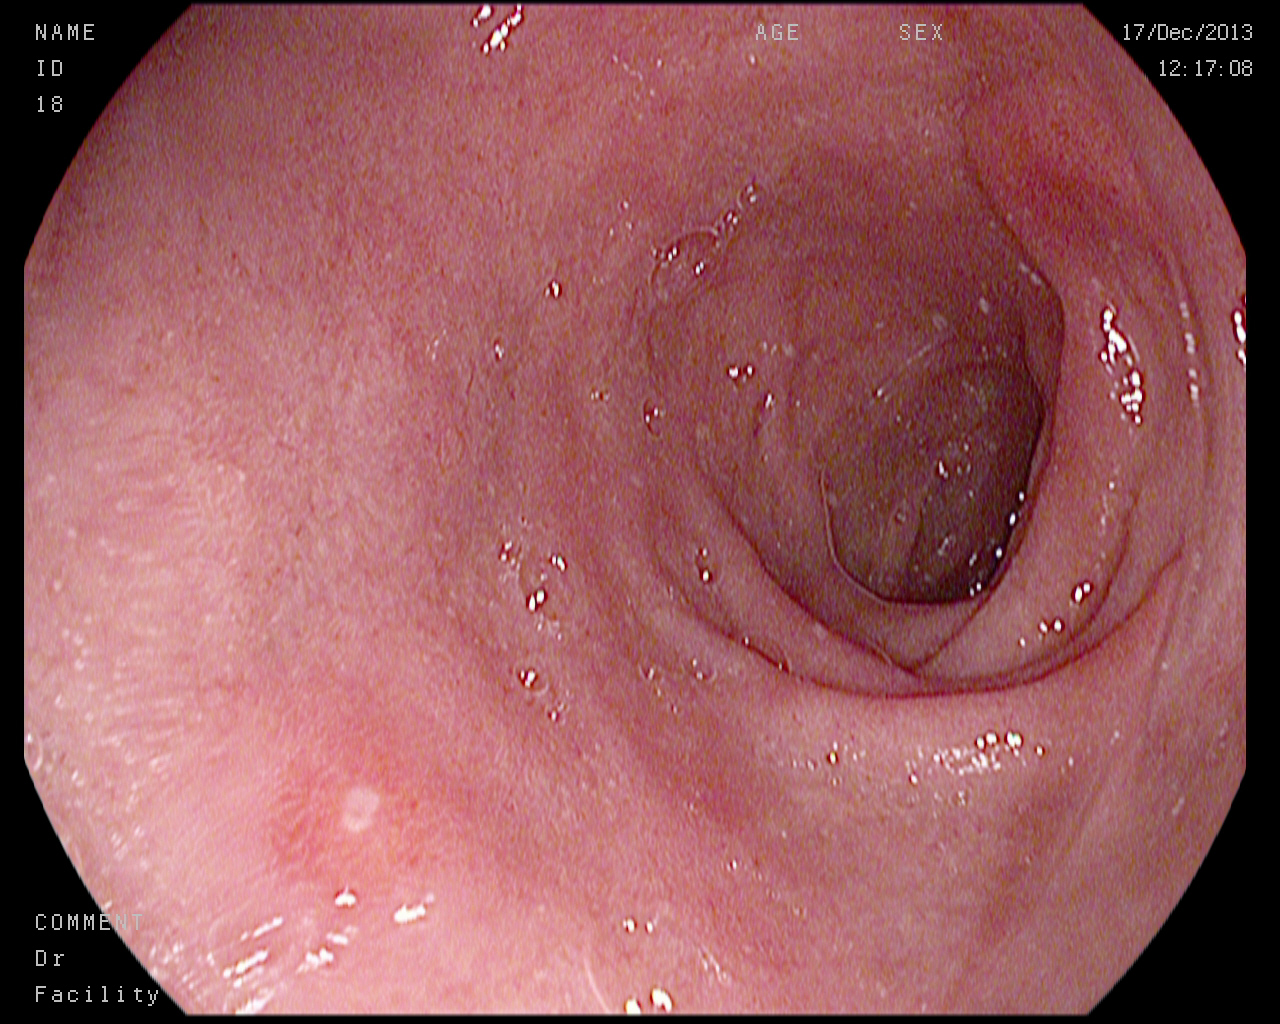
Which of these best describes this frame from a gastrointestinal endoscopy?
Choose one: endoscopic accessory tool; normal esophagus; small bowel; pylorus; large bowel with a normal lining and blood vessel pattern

small bowel